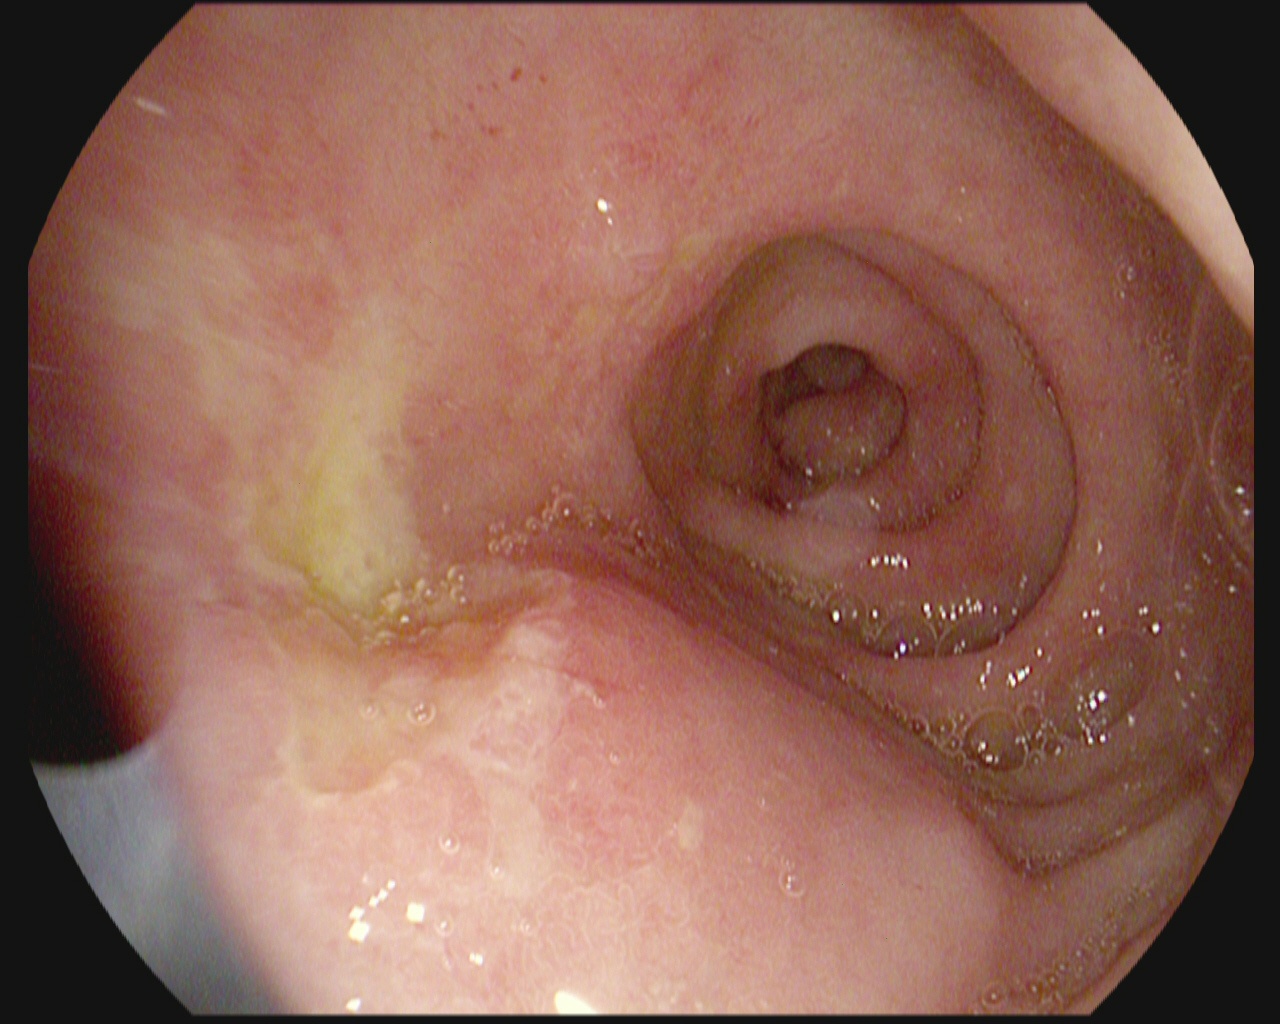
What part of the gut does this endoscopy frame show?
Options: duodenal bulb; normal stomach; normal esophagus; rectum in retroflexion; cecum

duodenal bulb